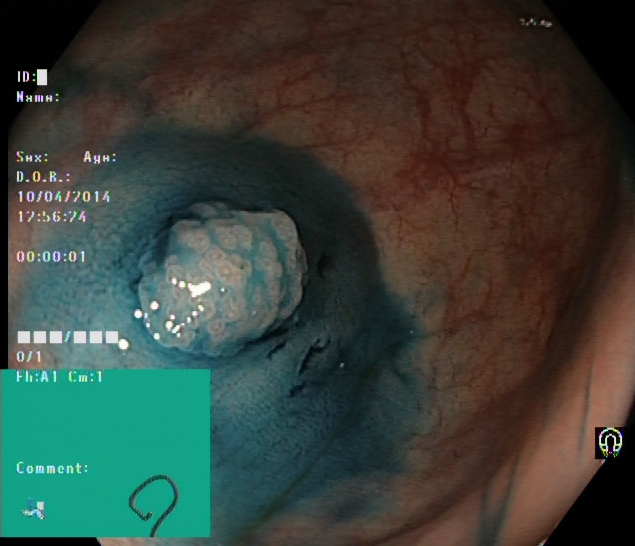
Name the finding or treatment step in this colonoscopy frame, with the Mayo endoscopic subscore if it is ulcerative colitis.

dyed and lifted polyp (pre-resection)